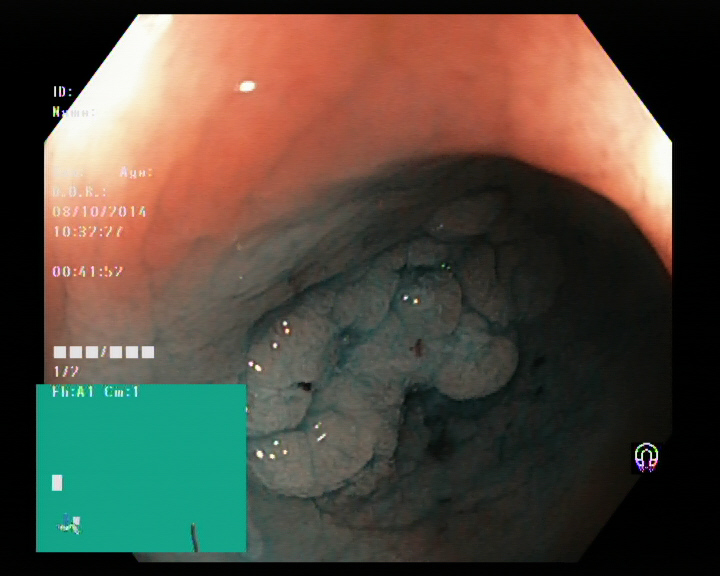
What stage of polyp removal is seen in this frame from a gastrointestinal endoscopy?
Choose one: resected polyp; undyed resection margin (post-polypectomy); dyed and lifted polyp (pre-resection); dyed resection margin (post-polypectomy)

dyed and lifted polyp (pre-resection)